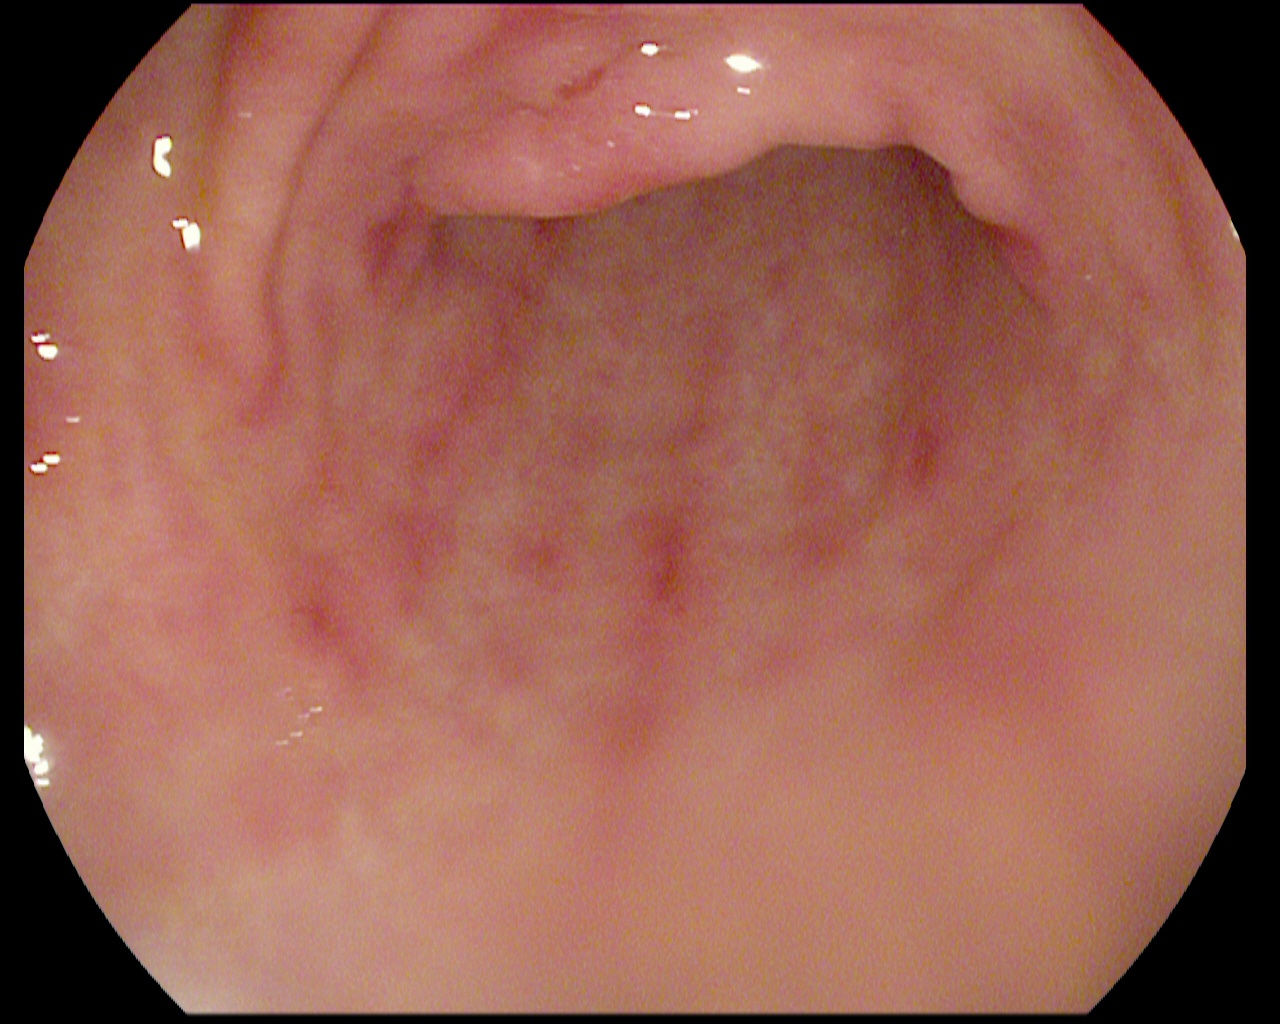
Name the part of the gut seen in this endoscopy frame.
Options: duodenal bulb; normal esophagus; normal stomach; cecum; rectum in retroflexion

normal stomach